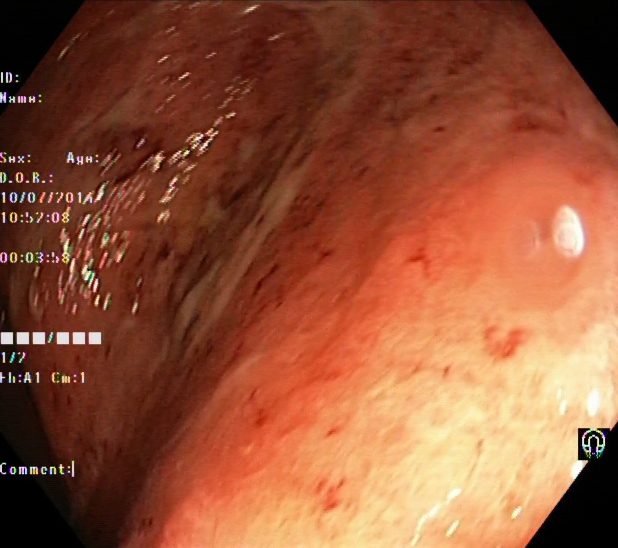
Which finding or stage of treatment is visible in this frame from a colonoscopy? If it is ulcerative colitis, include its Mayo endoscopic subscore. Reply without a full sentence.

ulcerative colitis, Mayo endoscopic subscore 2–3